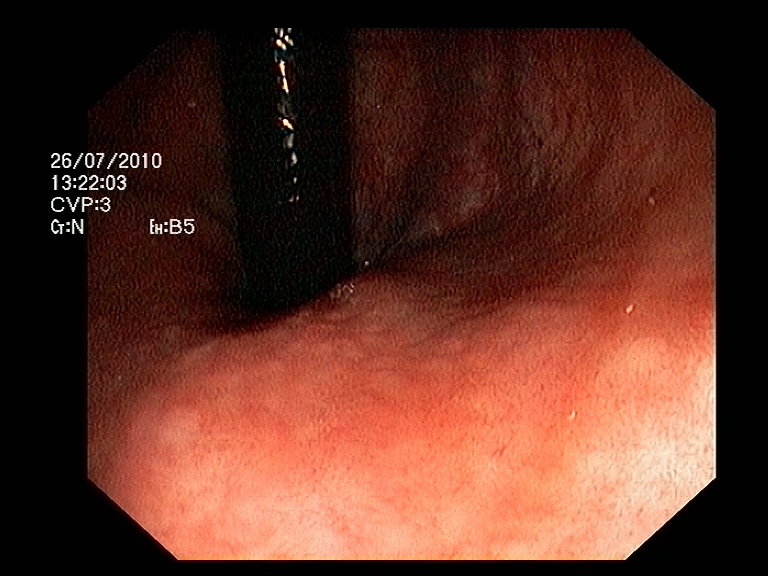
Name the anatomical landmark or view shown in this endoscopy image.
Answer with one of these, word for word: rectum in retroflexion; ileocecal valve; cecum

rectum in retroflexion